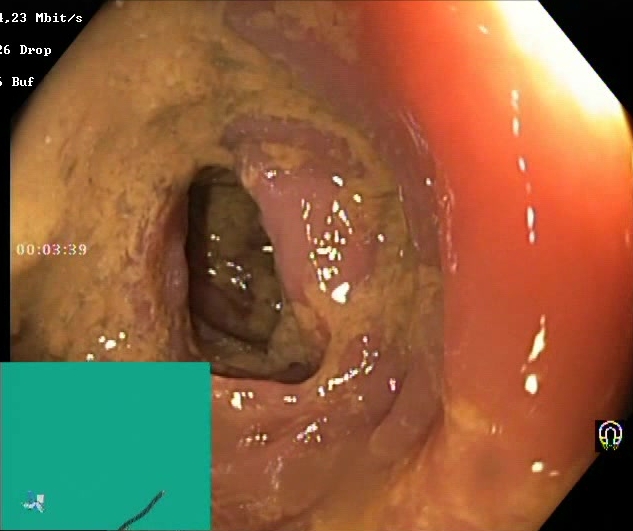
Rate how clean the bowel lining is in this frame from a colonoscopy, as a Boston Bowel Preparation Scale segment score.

Boston Bowel Preparation Scale score 0–1 (inadequate preparation)